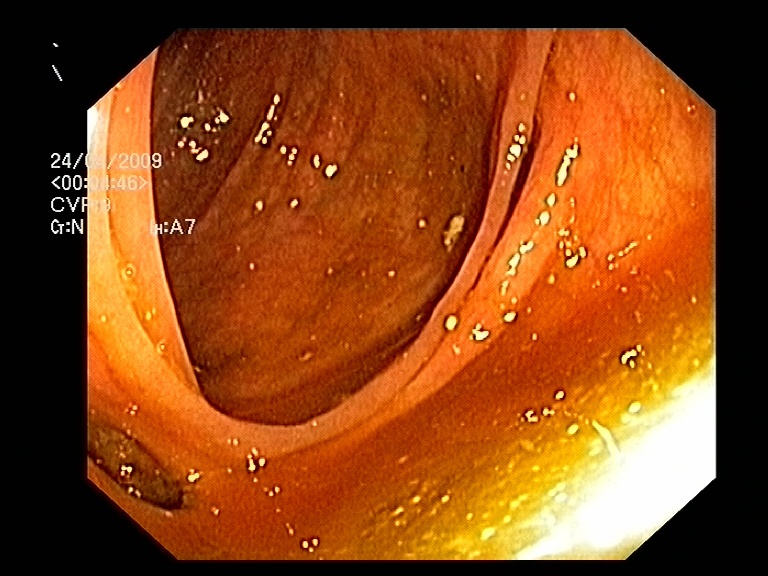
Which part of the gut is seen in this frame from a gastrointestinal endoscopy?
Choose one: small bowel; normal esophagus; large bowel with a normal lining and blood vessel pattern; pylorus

large bowel with a normal lining and blood vessel pattern